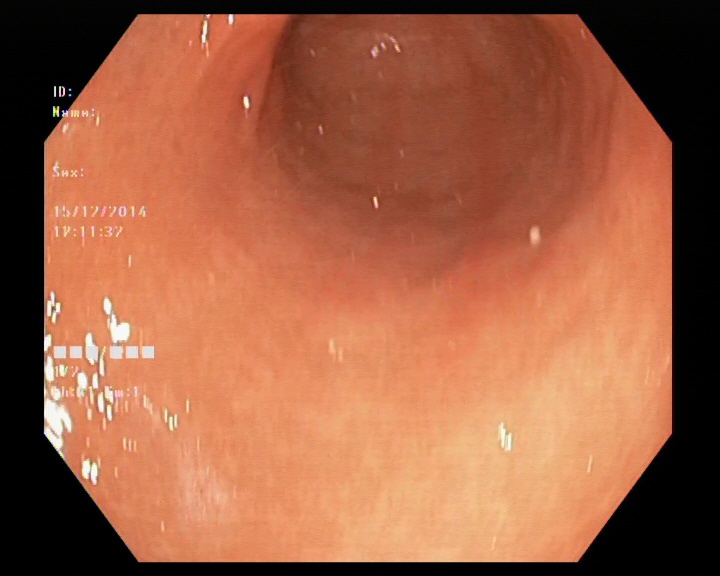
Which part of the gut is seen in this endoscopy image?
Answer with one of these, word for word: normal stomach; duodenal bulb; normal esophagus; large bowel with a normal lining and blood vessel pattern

normal stomach